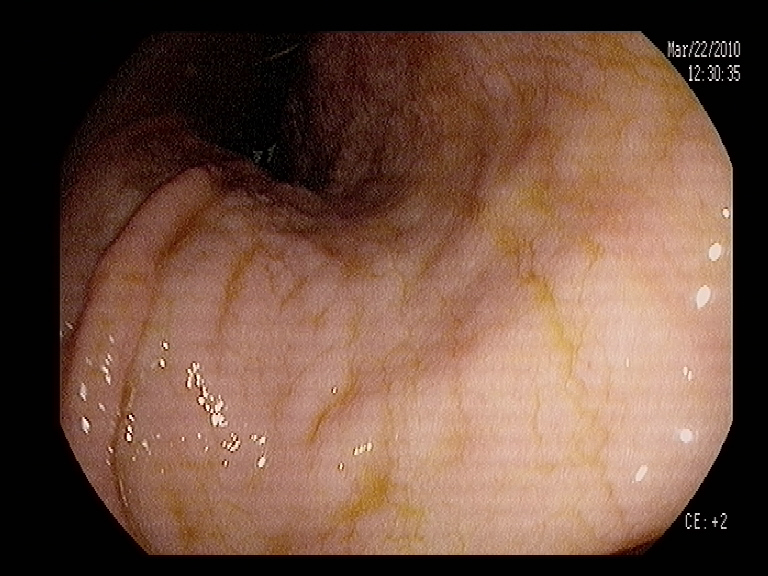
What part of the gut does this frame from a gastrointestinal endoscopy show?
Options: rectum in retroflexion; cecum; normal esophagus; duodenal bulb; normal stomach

normal stomach